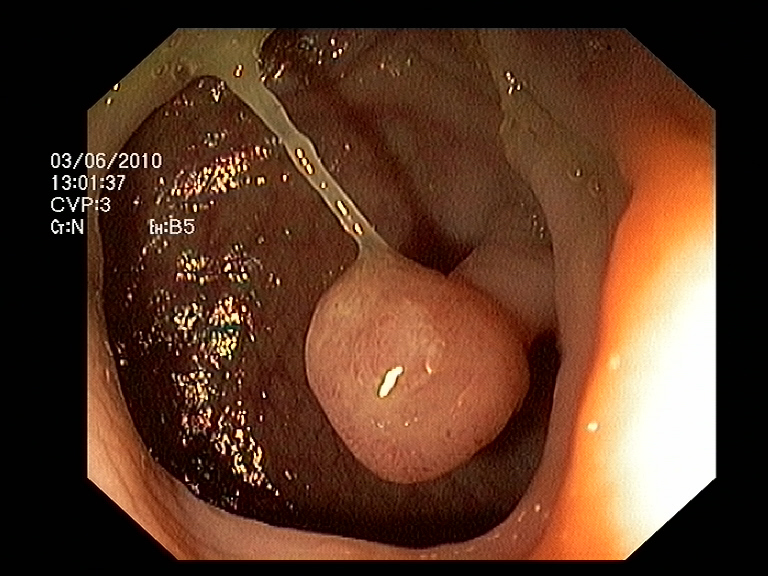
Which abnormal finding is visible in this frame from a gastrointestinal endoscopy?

colon polyp